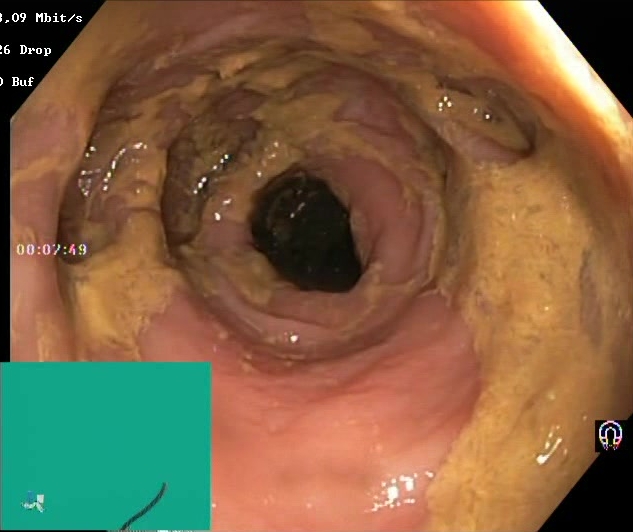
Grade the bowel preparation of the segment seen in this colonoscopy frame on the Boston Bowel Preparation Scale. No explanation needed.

Boston Bowel Preparation Scale score 0–1 (inadequate preparation)